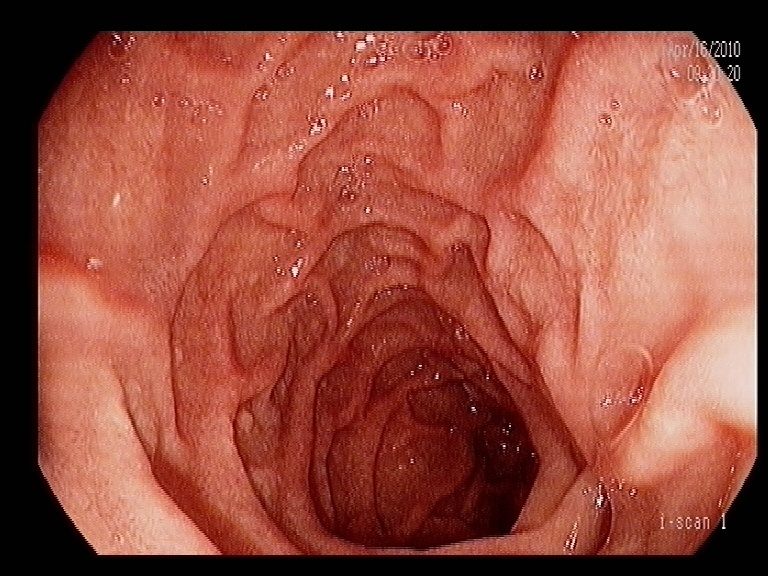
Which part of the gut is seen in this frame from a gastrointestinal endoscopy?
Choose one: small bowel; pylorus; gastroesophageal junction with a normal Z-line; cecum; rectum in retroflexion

small bowel